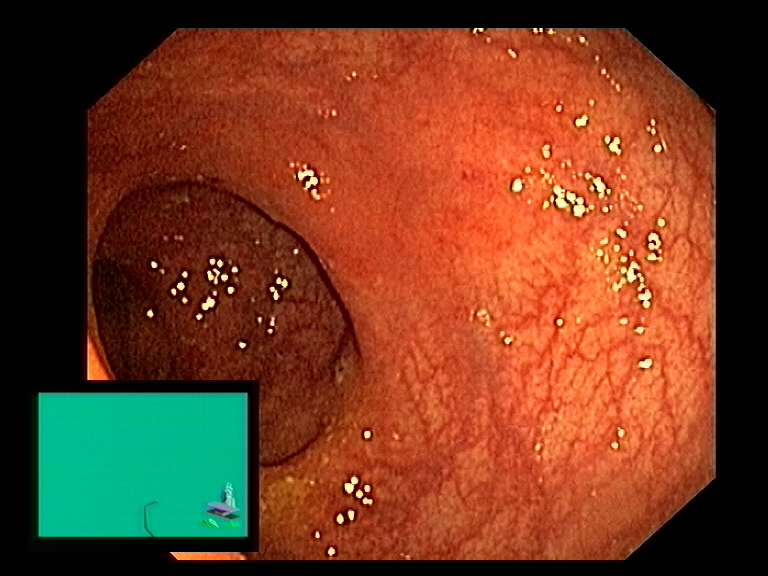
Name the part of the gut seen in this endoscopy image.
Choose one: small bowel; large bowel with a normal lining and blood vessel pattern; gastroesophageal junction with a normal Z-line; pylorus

large bowel with a normal lining and blood vessel pattern